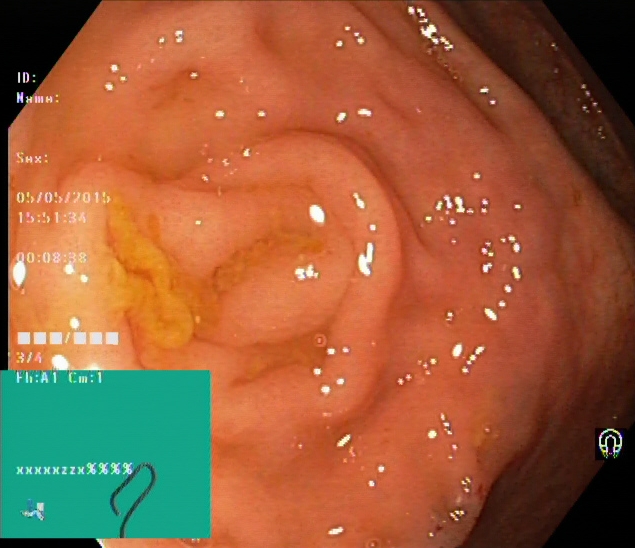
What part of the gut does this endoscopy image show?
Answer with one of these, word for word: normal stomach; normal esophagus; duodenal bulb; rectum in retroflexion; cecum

cecum